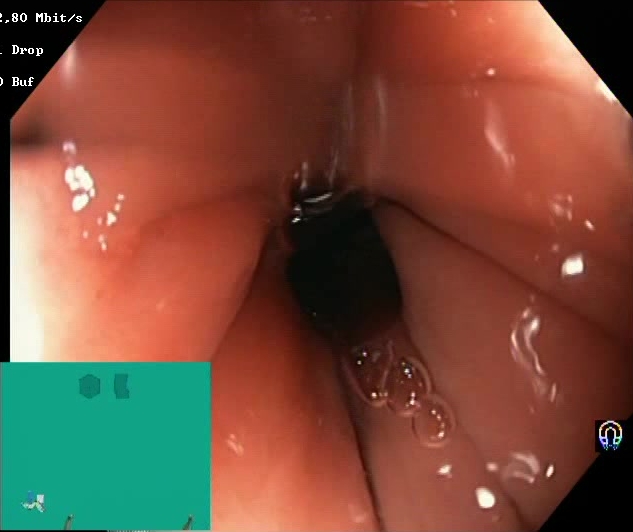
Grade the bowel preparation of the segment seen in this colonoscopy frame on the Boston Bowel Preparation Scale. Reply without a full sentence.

Boston Bowel Preparation Scale score 2–3 (adequate preparation)